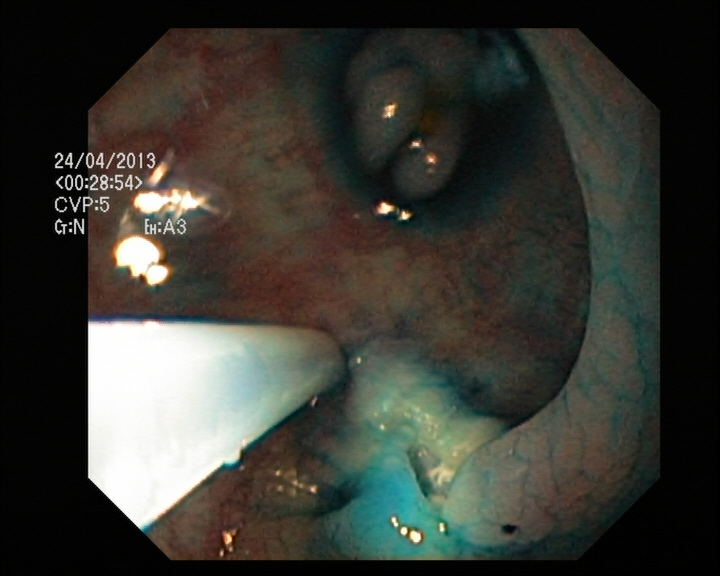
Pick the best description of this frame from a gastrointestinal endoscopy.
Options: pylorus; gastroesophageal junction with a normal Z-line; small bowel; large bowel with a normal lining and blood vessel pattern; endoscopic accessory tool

endoscopic accessory tool